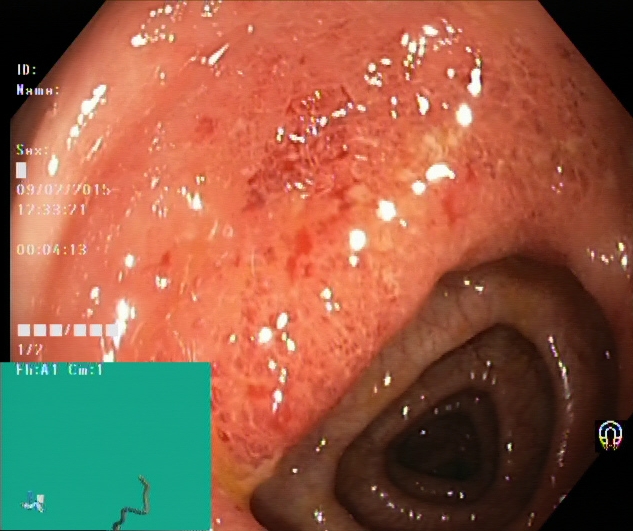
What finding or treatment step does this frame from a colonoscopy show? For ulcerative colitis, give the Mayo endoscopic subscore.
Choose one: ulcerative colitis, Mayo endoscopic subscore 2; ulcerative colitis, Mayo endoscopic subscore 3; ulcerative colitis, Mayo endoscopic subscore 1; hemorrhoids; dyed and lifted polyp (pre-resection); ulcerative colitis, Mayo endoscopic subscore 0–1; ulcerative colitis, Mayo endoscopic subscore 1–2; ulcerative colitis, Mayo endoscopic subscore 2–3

ulcerative colitis, Mayo endoscopic subscore 2